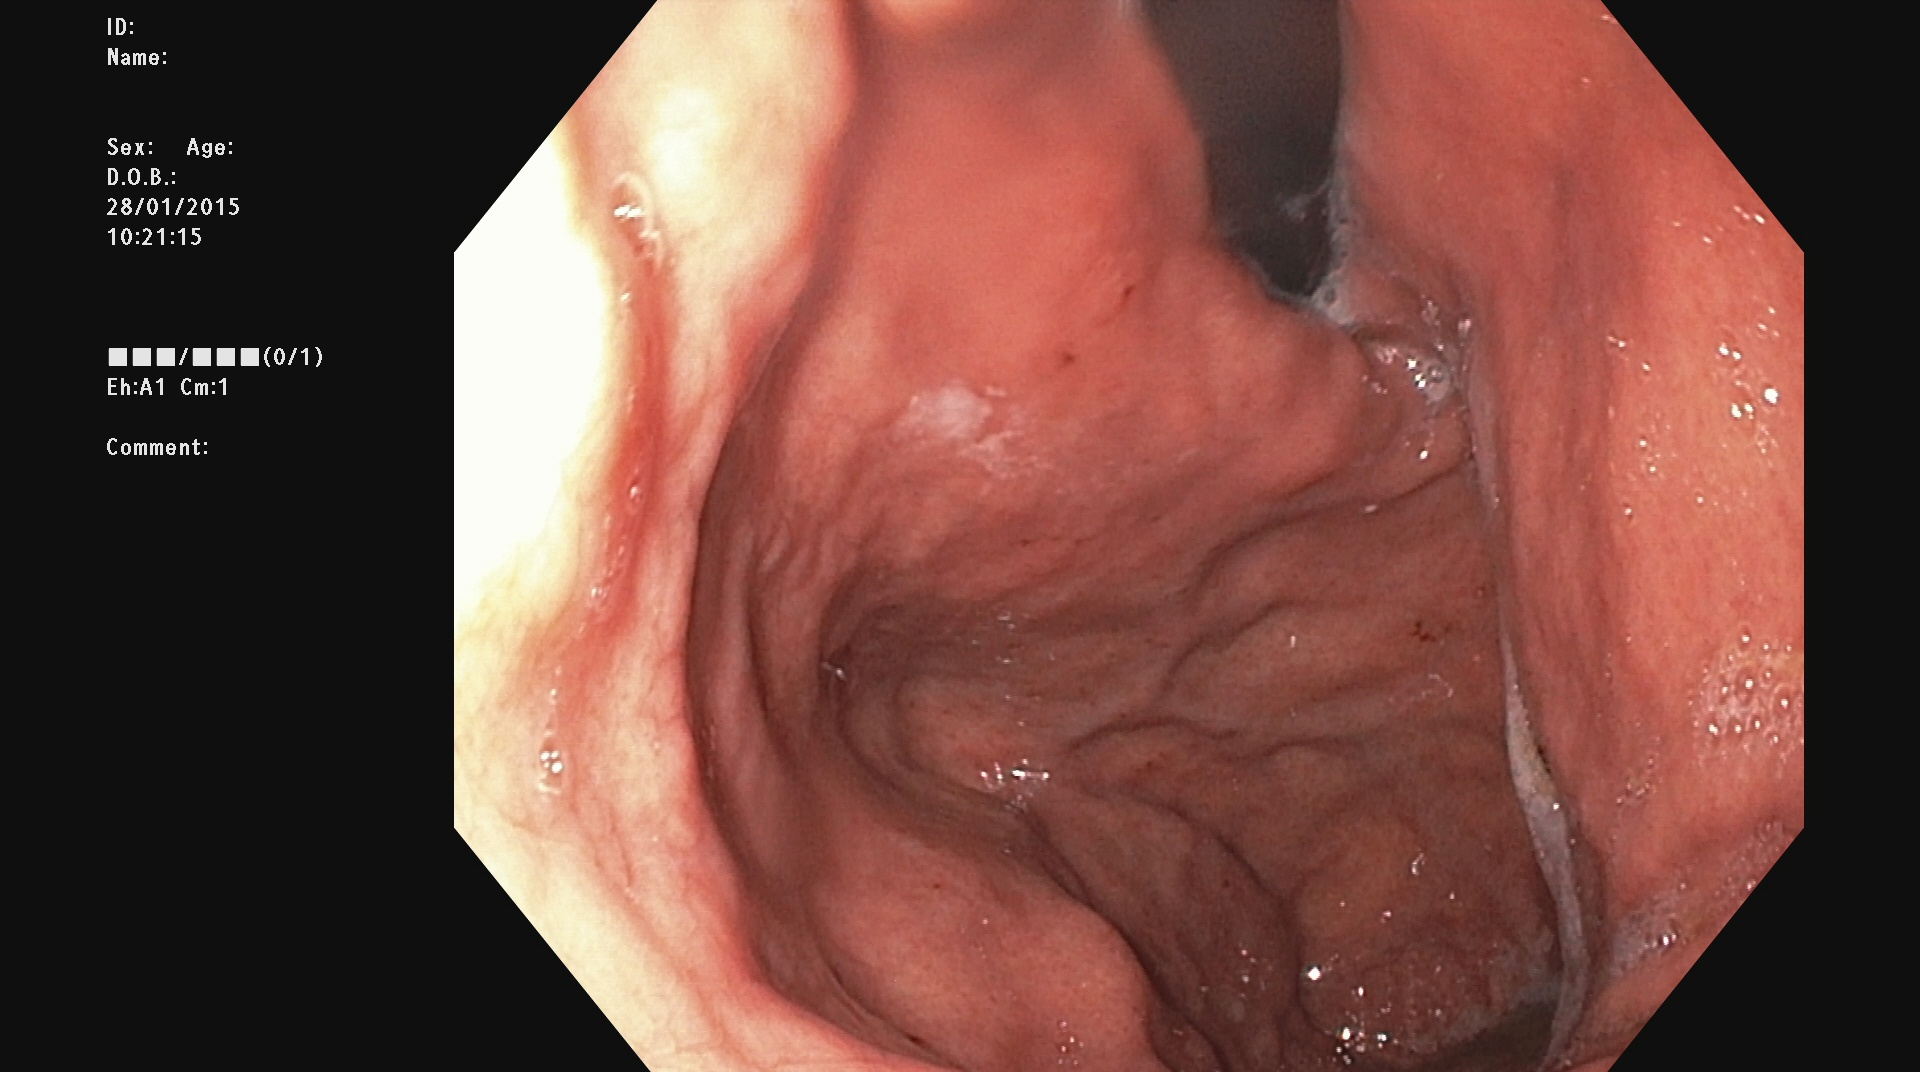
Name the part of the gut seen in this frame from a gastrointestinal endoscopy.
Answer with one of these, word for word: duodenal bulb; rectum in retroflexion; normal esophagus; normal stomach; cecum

normal stomach